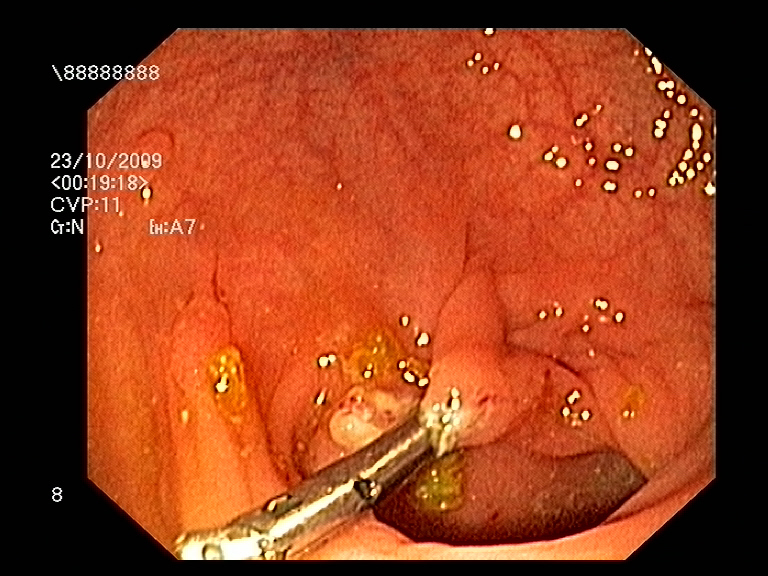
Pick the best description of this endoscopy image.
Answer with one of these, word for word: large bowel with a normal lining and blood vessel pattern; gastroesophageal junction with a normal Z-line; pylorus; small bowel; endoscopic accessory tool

endoscopic accessory tool